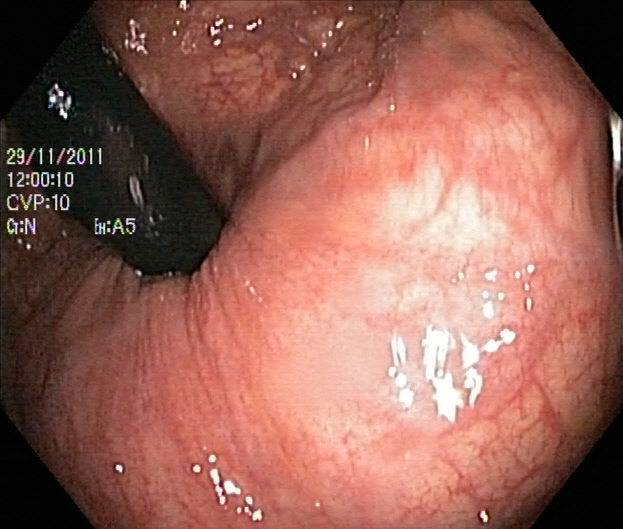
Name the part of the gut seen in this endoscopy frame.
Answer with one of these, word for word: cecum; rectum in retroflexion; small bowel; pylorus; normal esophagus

rectum in retroflexion